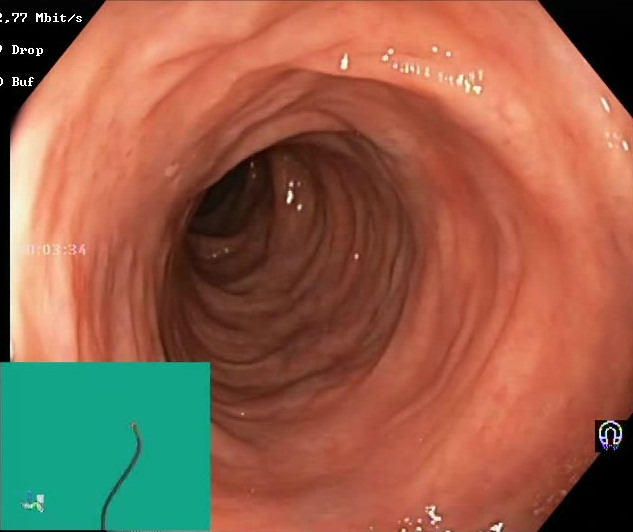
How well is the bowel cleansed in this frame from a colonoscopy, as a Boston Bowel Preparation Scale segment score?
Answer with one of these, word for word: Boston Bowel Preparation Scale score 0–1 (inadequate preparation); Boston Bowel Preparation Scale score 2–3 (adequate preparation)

Boston Bowel Preparation Scale score 2–3 (adequate preparation)